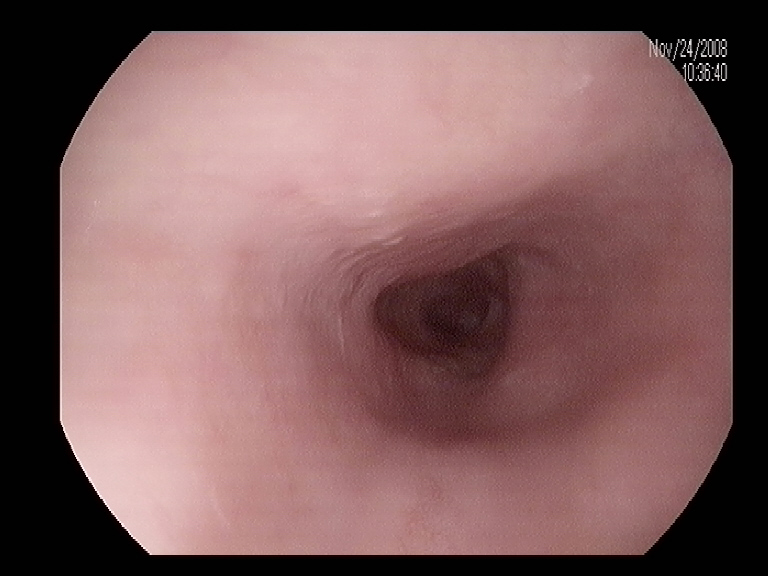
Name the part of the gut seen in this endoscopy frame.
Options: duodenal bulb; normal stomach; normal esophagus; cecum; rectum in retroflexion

normal esophagus